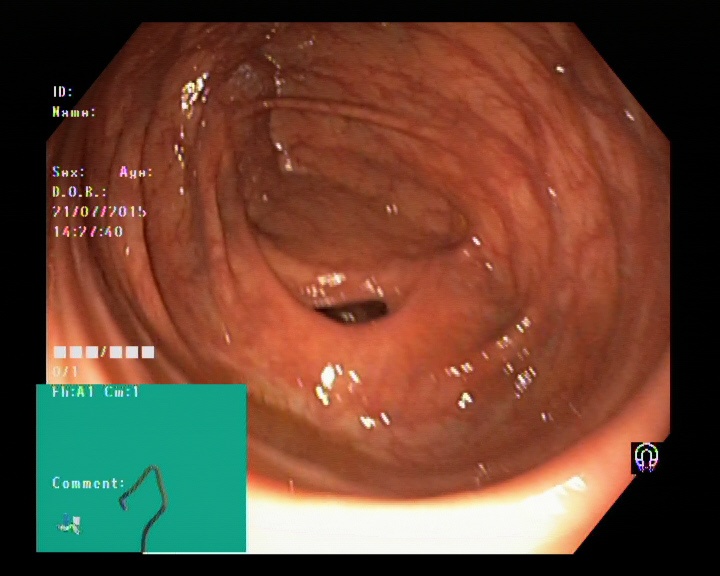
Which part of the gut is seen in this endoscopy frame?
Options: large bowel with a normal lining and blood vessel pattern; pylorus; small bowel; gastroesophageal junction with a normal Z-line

large bowel with a normal lining and blood vessel pattern